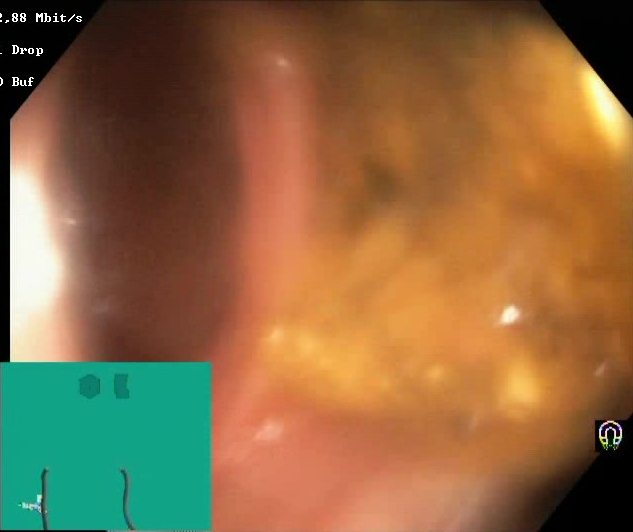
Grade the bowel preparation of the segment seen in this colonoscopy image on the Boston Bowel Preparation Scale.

Boston Bowel Preparation Scale score 0–1 (inadequate preparation)